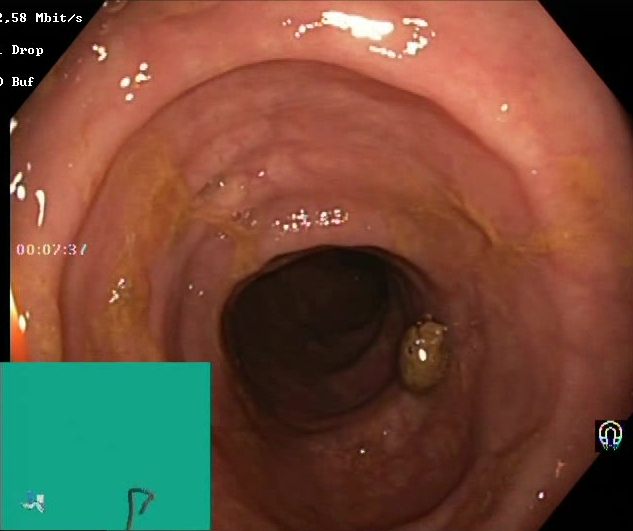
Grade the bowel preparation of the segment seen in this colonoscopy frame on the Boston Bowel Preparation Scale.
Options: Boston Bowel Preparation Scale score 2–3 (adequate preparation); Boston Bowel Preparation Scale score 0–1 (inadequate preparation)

Boston Bowel Preparation Scale score 2–3 (adequate preparation)